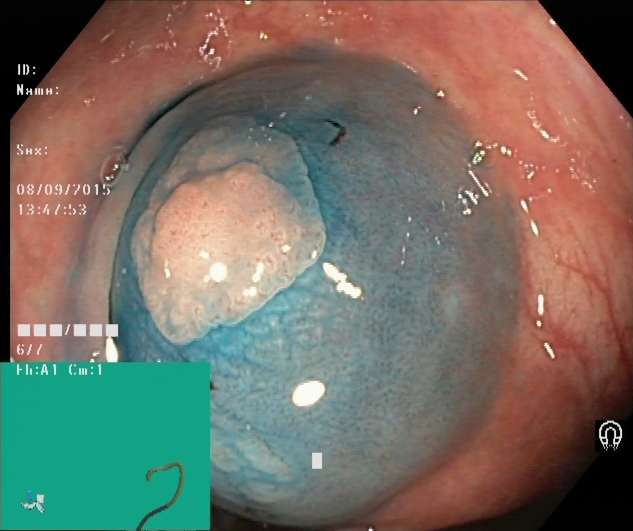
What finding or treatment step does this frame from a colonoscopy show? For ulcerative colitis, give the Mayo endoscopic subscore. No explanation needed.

dyed and lifted polyp (pre-resection)